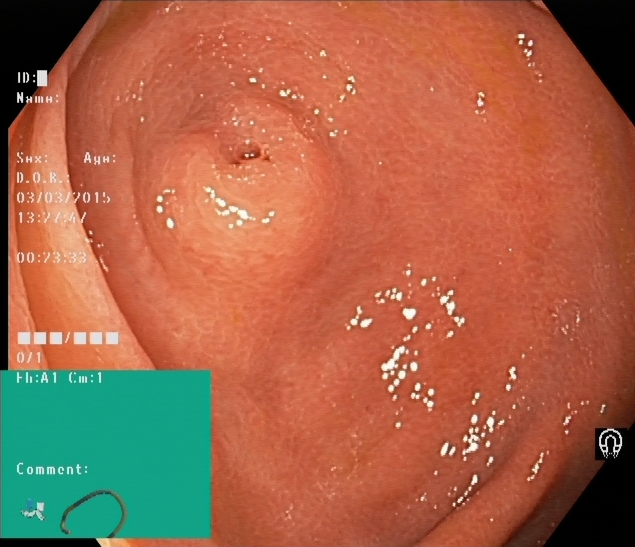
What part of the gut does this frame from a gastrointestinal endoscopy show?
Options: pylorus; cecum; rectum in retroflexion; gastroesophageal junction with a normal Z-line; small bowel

cecum